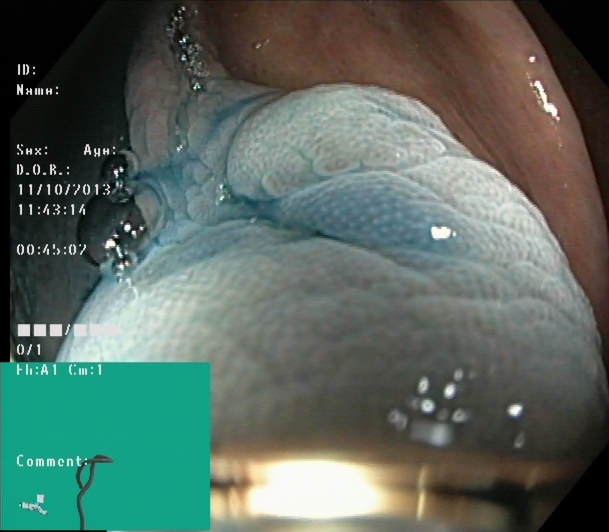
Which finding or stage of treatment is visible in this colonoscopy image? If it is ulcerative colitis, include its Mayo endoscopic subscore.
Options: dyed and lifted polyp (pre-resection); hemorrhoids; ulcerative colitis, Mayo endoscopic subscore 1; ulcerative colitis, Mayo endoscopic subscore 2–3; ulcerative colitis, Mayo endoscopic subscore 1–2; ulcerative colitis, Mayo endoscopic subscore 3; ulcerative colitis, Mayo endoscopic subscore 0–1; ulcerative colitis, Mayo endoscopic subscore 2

dyed and lifted polyp (pre-resection)